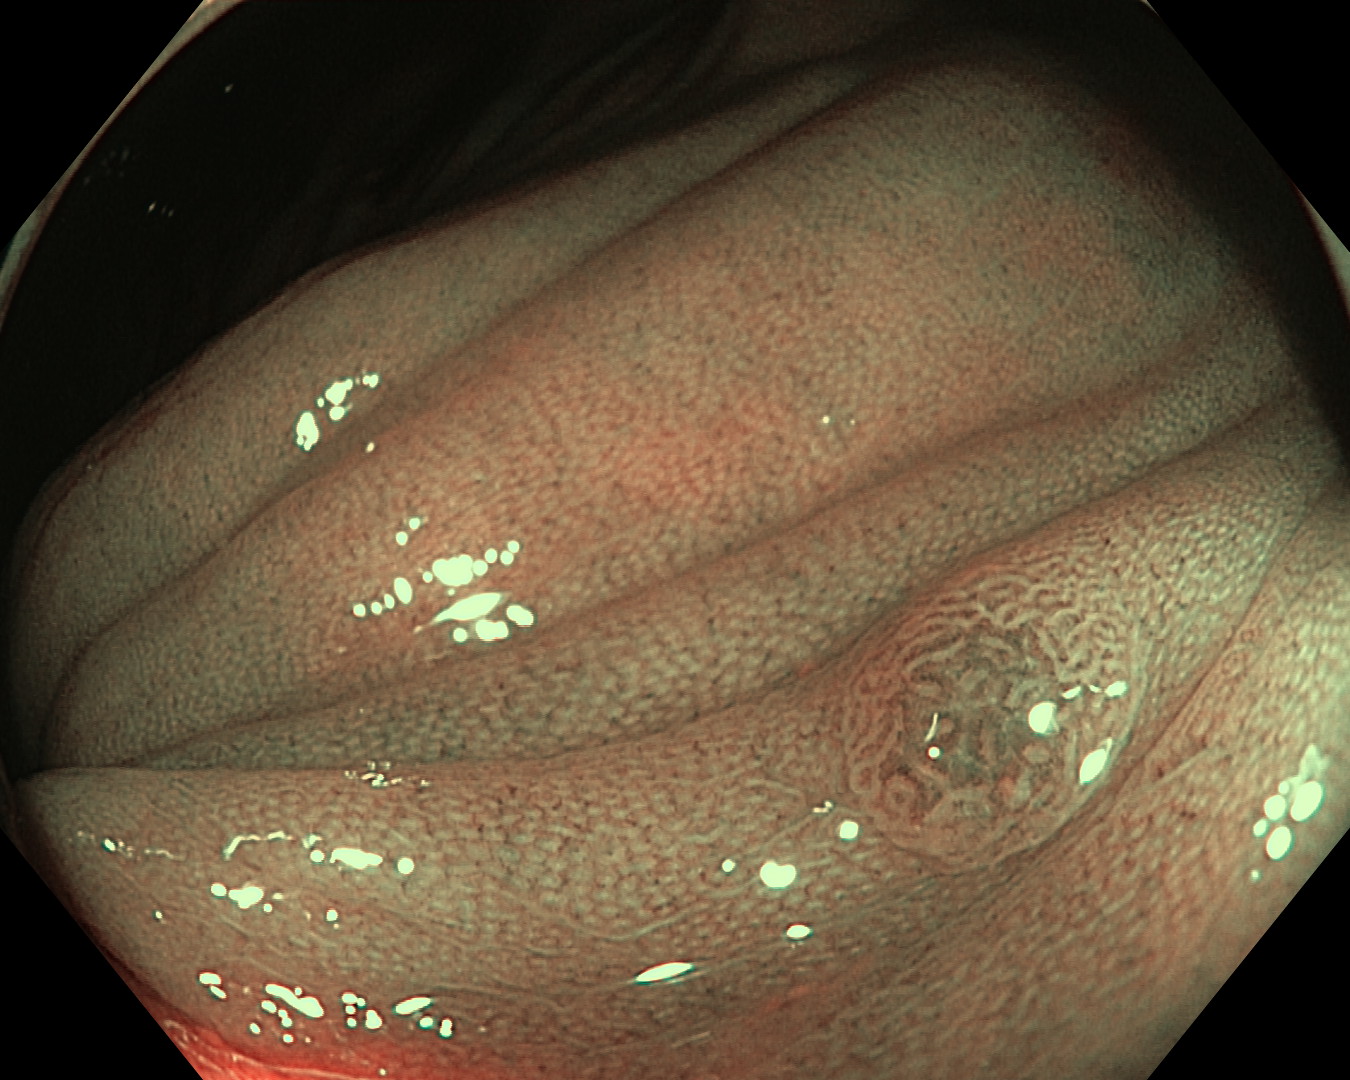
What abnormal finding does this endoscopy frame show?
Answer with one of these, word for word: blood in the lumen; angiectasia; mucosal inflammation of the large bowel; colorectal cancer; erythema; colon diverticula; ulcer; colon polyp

colon polyp